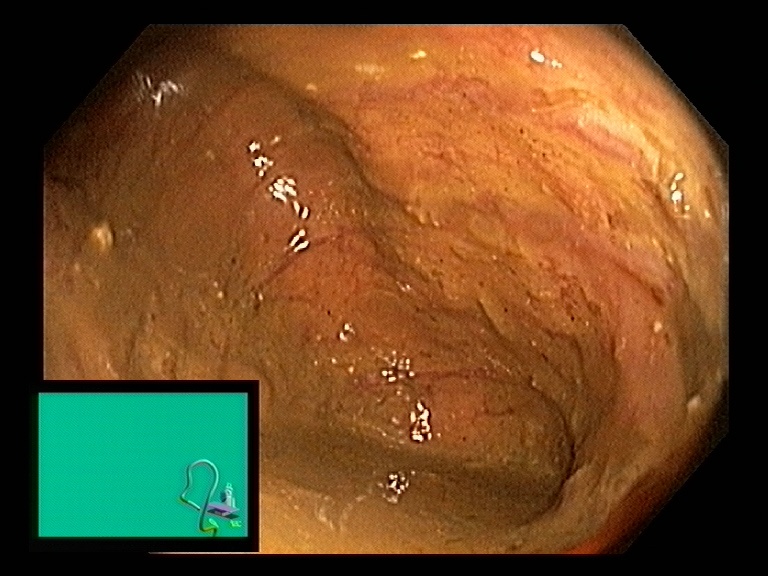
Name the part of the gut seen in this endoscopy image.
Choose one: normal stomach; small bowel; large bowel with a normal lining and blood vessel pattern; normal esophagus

large bowel with a normal lining and blood vessel pattern